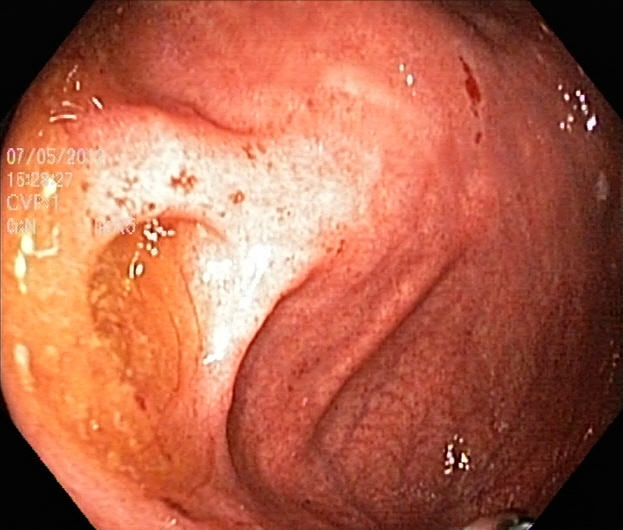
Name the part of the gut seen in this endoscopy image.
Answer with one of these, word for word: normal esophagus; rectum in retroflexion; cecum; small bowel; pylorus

cecum